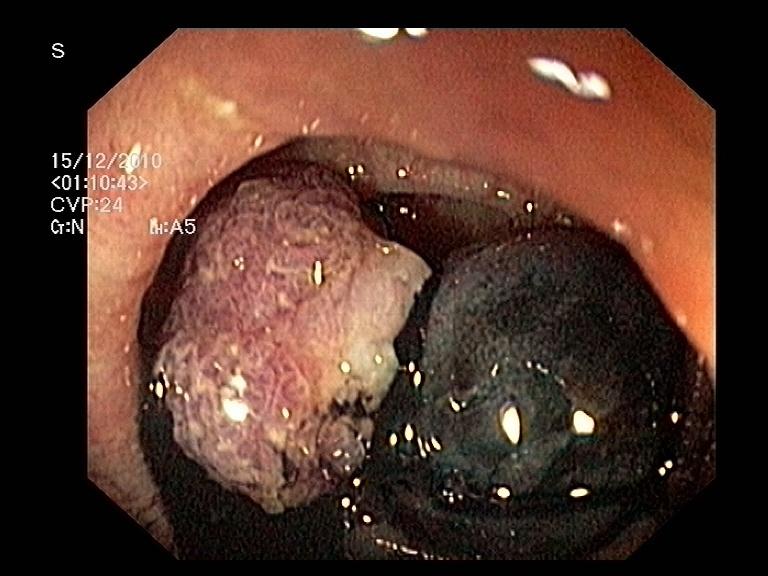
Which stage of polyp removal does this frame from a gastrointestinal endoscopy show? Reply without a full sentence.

resected polyp